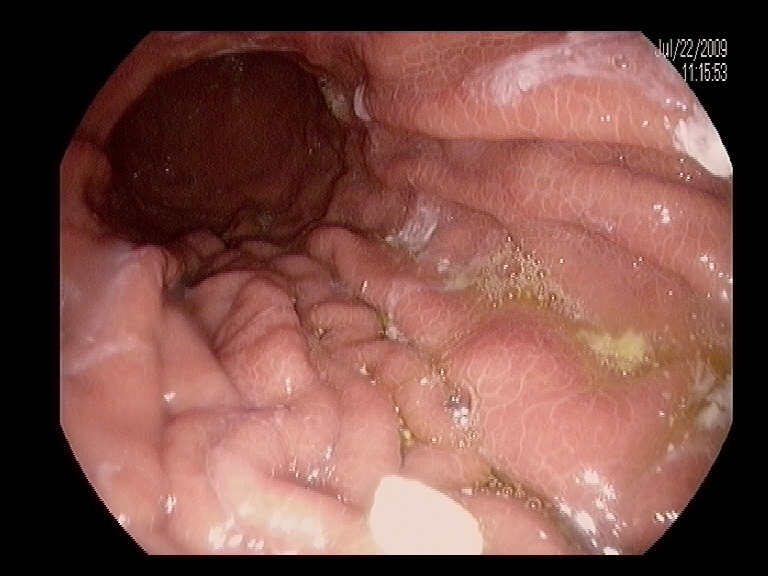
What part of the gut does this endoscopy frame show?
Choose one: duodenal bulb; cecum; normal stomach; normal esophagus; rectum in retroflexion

normal stomach